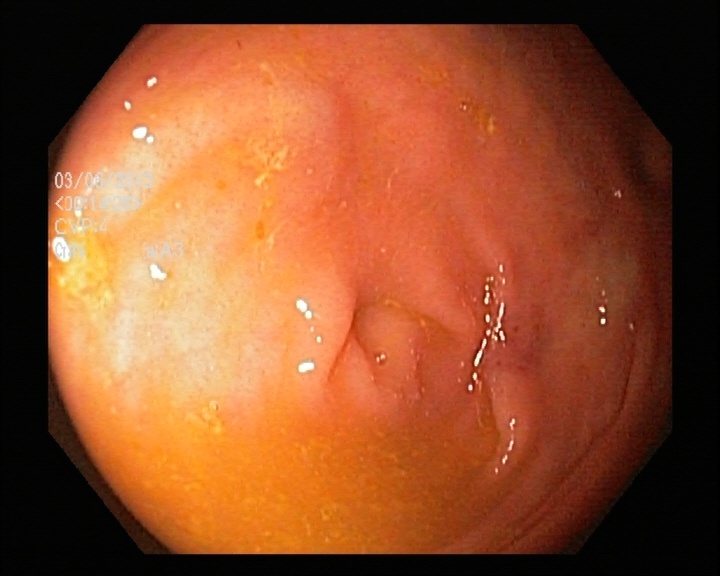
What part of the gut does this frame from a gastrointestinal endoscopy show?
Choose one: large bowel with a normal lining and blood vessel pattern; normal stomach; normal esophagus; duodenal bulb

large bowel with a normal lining and blood vessel pattern